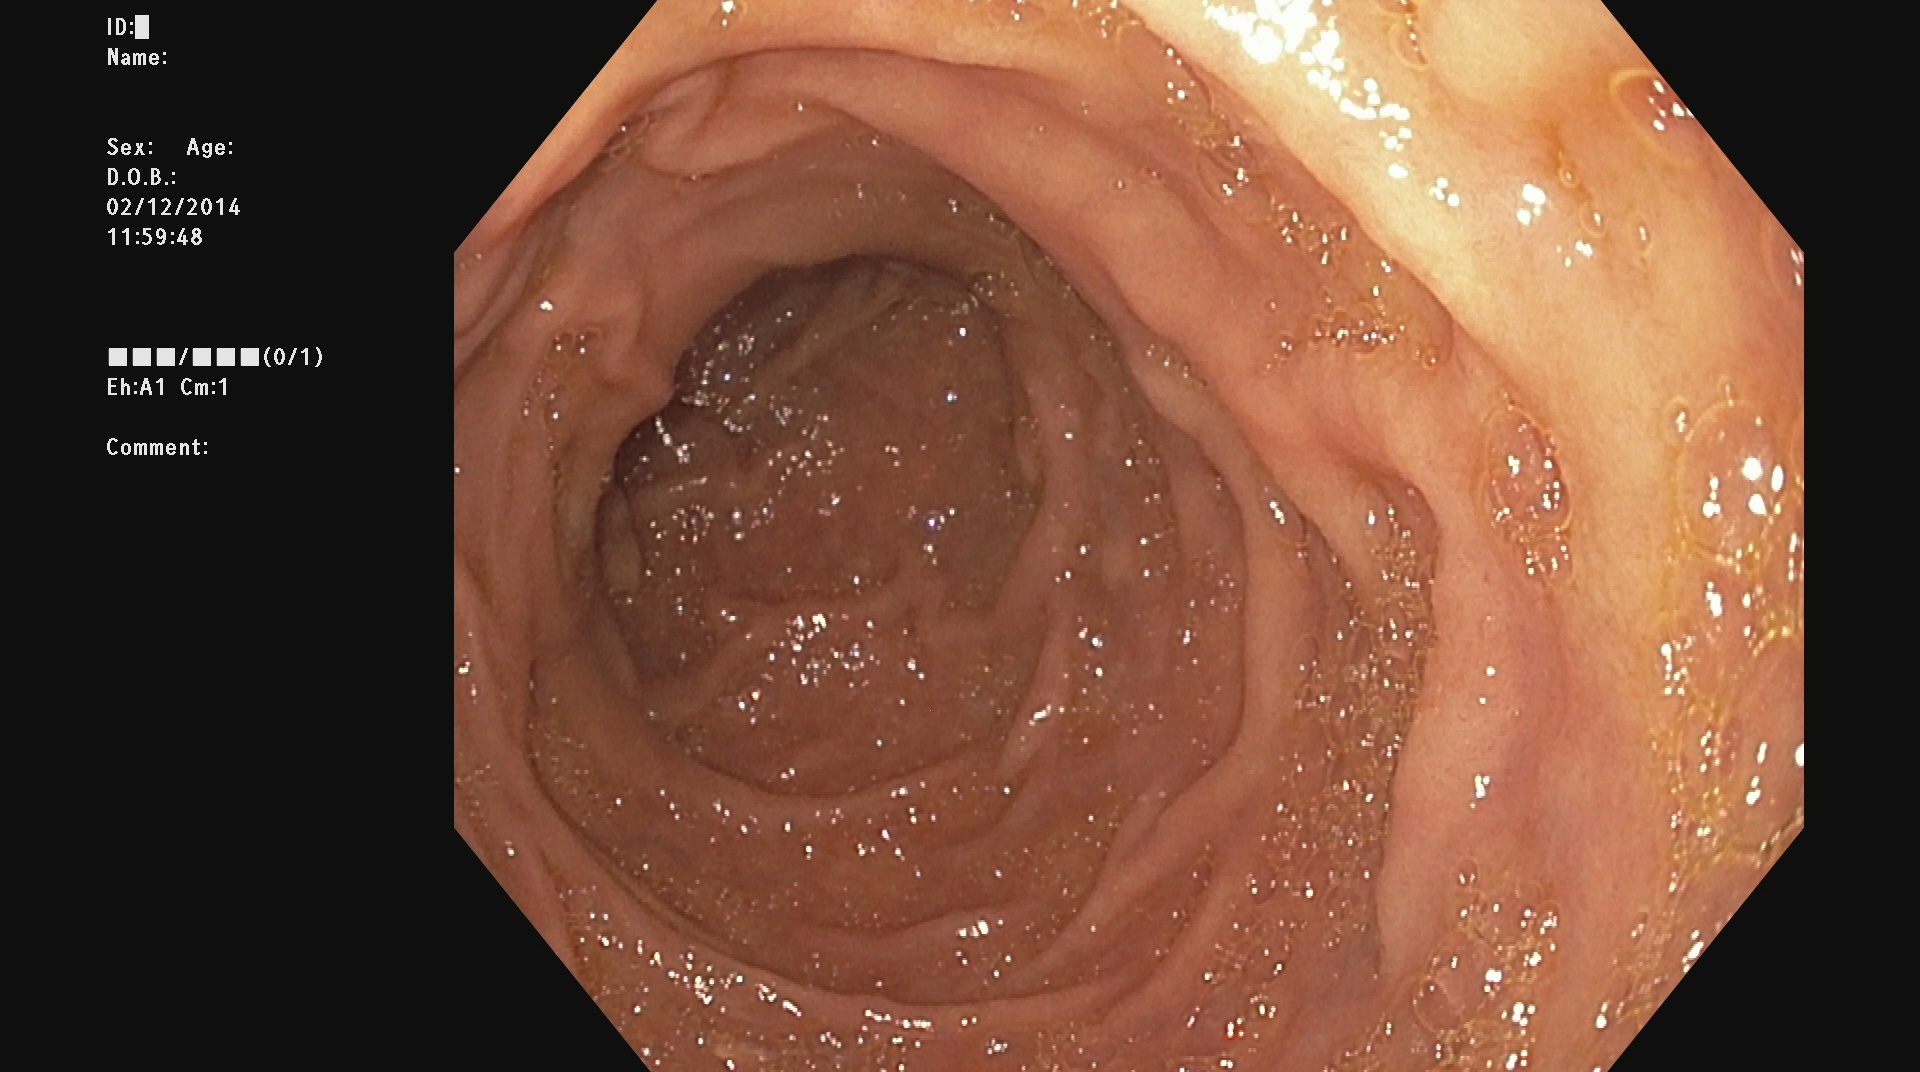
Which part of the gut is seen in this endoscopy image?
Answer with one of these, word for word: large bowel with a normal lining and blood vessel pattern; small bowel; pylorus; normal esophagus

small bowel